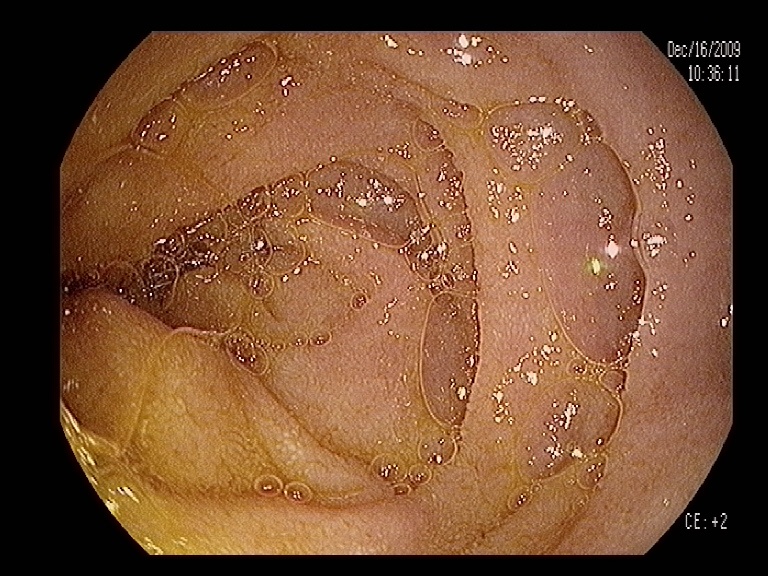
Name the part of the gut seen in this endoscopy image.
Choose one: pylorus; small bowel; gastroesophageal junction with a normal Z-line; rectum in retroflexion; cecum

small bowel